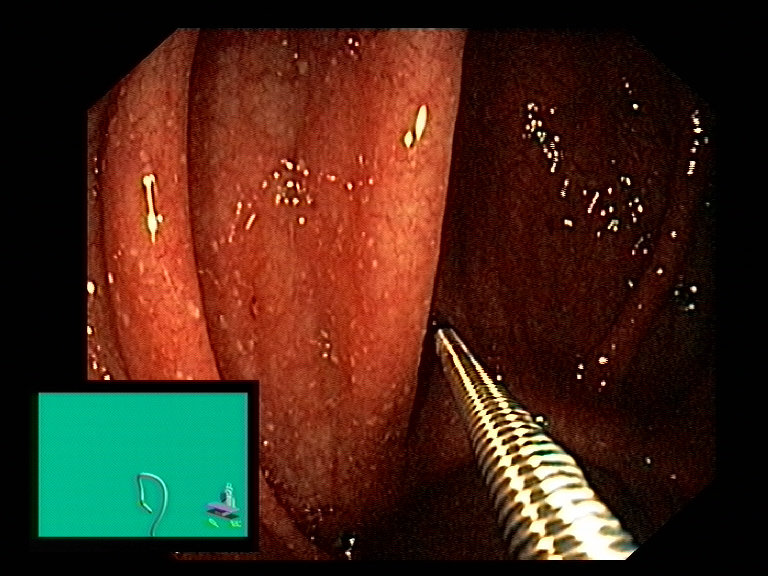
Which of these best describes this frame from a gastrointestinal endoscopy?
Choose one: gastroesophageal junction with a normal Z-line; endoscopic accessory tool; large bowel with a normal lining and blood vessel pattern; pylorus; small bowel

endoscopic accessory tool